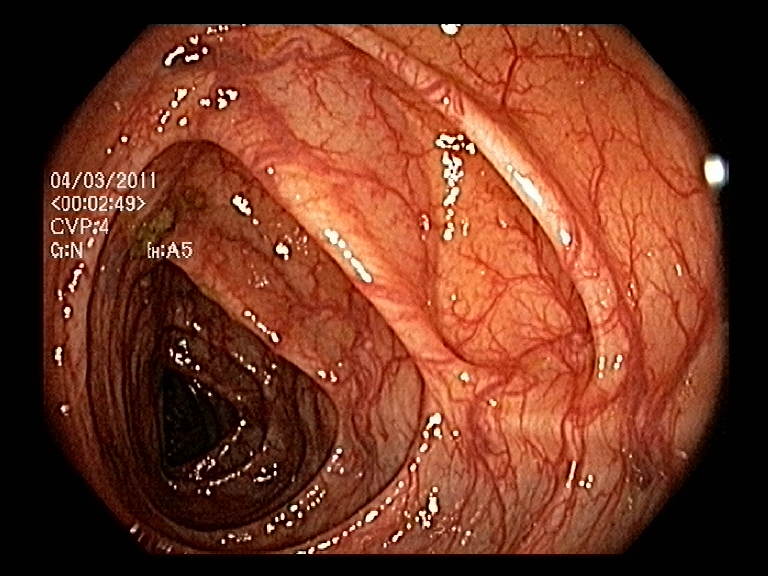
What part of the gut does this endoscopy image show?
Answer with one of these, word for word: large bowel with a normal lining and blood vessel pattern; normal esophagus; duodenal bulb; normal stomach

large bowel with a normal lining and blood vessel pattern